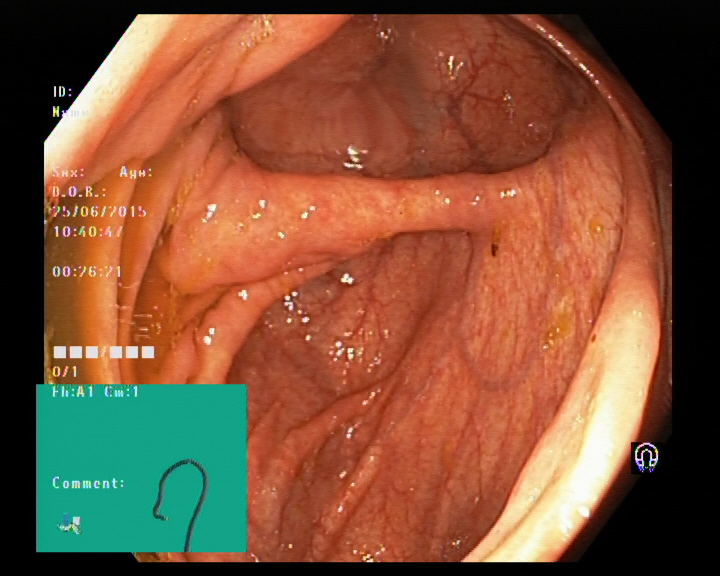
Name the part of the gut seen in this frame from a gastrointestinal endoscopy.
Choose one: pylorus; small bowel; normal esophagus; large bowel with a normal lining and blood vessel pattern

large bowel with a normal lining and blood vessel pattern